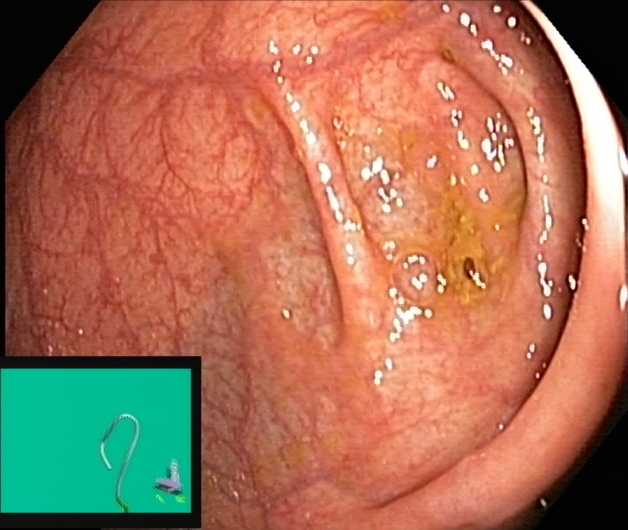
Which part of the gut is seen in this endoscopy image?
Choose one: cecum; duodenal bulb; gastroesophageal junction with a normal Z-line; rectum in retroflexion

cecum